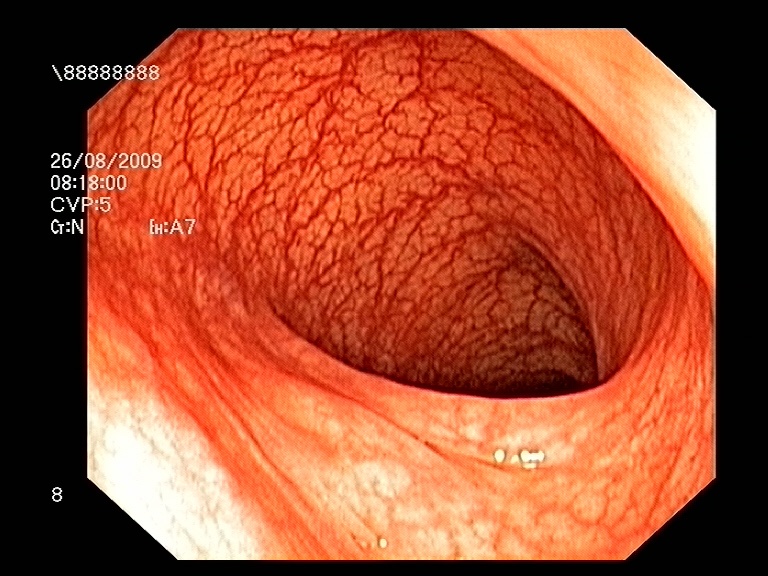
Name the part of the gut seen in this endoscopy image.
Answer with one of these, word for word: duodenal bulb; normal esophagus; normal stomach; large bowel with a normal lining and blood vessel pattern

large bowel with a normal lining and blood vessel pattern